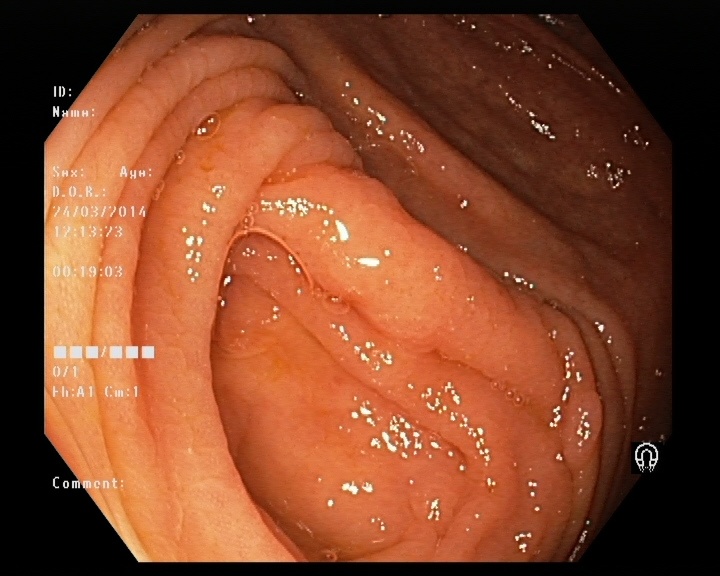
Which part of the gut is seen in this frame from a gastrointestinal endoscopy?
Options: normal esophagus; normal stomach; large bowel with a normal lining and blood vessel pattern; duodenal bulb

large bowel with a normal lining and blood vessel pattern